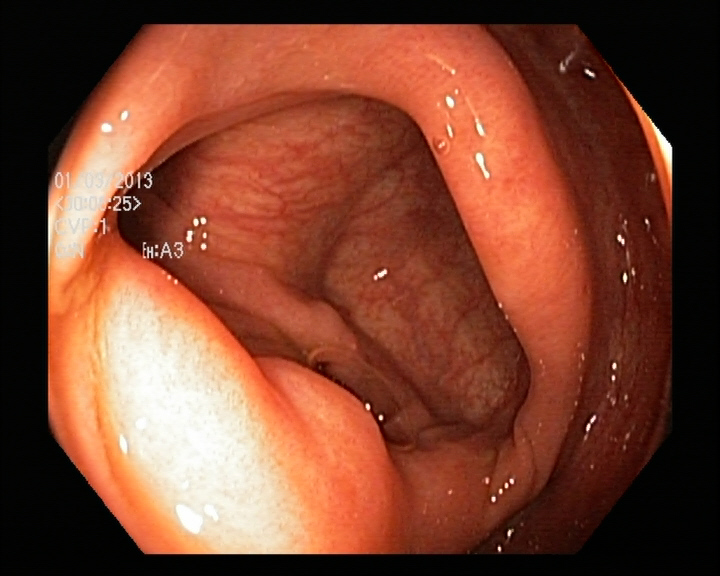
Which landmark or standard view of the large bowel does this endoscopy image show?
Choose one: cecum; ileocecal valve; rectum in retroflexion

ileocecal valve